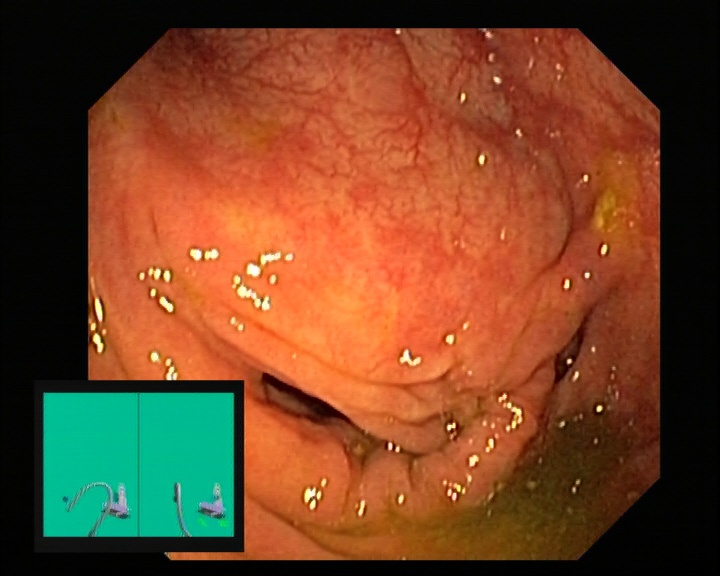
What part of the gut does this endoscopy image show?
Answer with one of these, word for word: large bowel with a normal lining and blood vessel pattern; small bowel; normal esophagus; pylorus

large bowel with a normal lining and blood vessel pattern